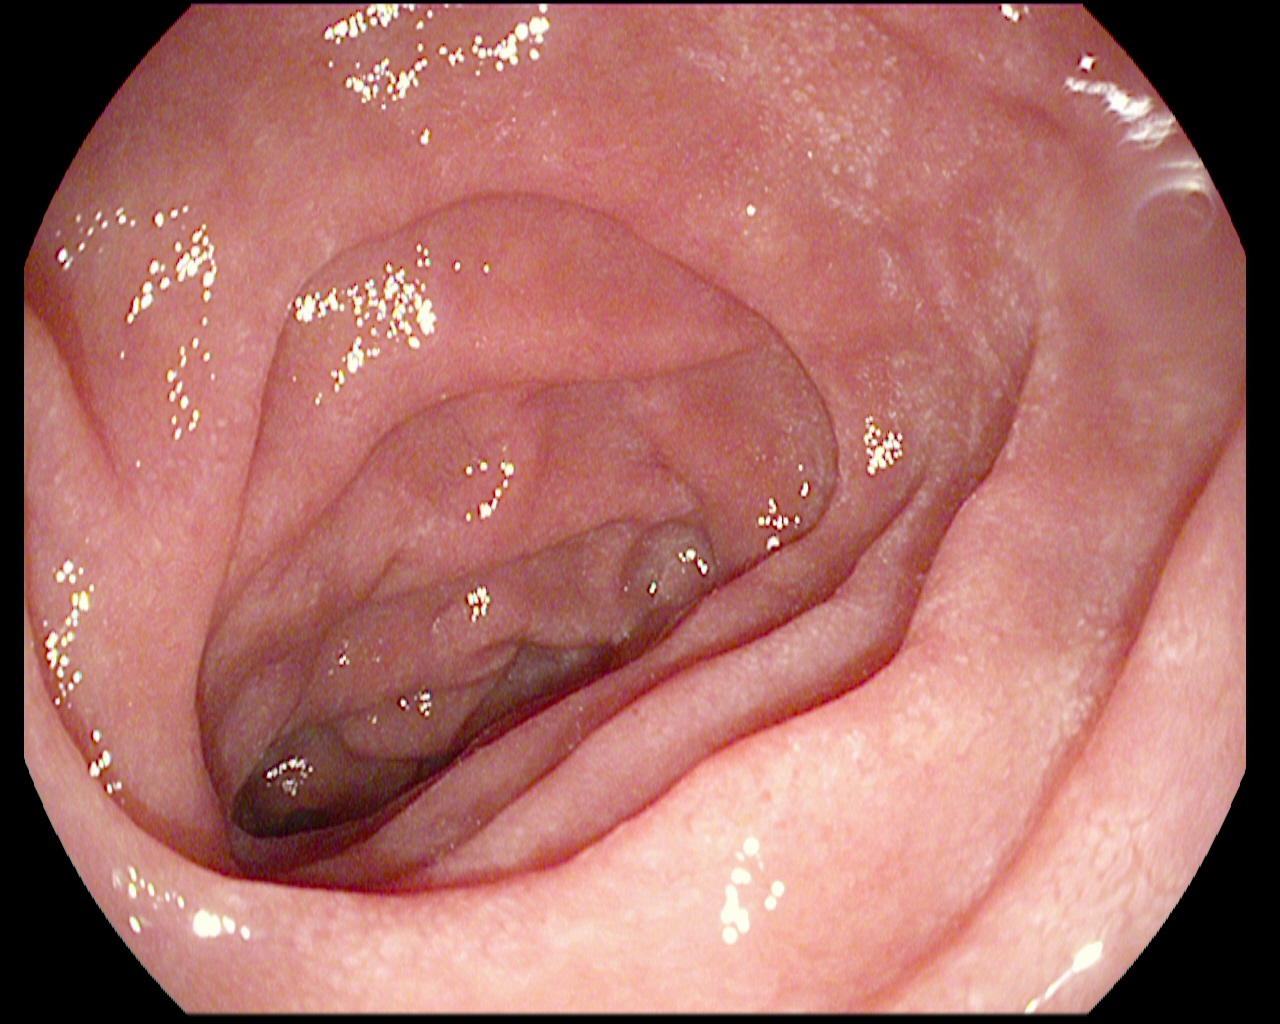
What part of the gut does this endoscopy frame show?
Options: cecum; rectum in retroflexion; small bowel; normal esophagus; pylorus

small bowel